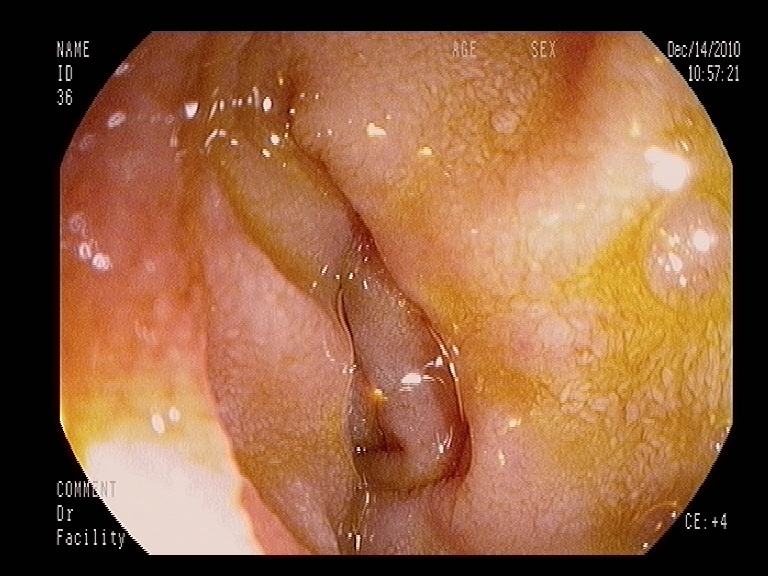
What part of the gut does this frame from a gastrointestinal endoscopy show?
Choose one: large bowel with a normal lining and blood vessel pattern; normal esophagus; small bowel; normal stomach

small bowel